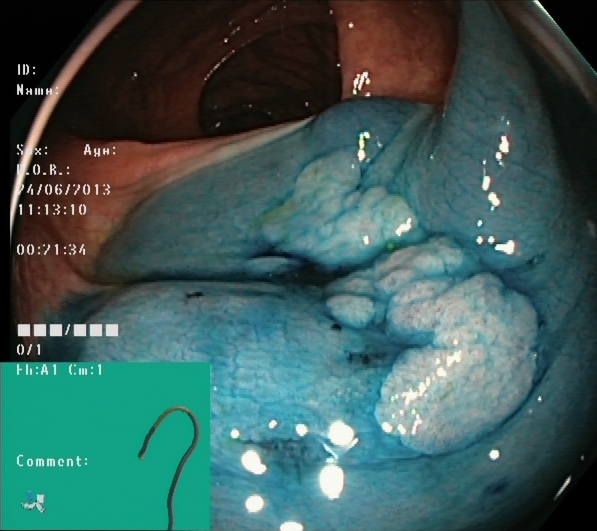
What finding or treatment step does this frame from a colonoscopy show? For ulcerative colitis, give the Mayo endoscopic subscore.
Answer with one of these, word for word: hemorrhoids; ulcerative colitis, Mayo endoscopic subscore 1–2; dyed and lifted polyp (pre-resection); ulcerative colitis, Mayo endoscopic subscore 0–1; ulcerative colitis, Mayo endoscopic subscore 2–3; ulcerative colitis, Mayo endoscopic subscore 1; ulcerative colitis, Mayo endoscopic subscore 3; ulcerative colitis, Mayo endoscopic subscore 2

dyed and lifted polyp (pre-resection)